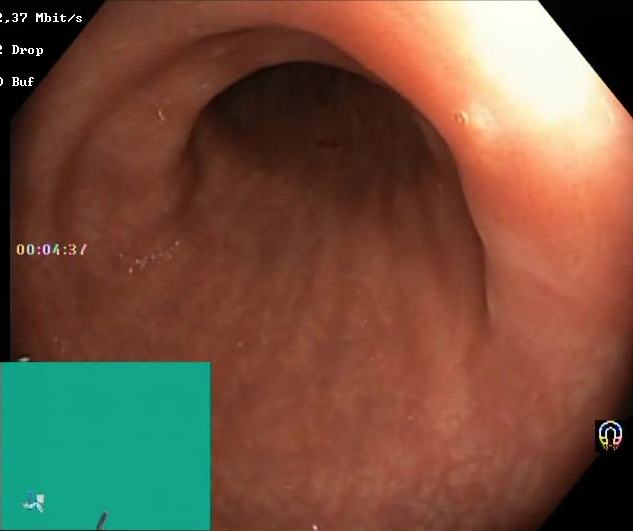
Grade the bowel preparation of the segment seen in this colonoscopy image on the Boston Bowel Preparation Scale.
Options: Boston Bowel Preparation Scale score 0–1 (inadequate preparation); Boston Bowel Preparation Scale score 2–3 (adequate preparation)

Boston Bowel Preparation Scale score 2–3 (adequate preparation)